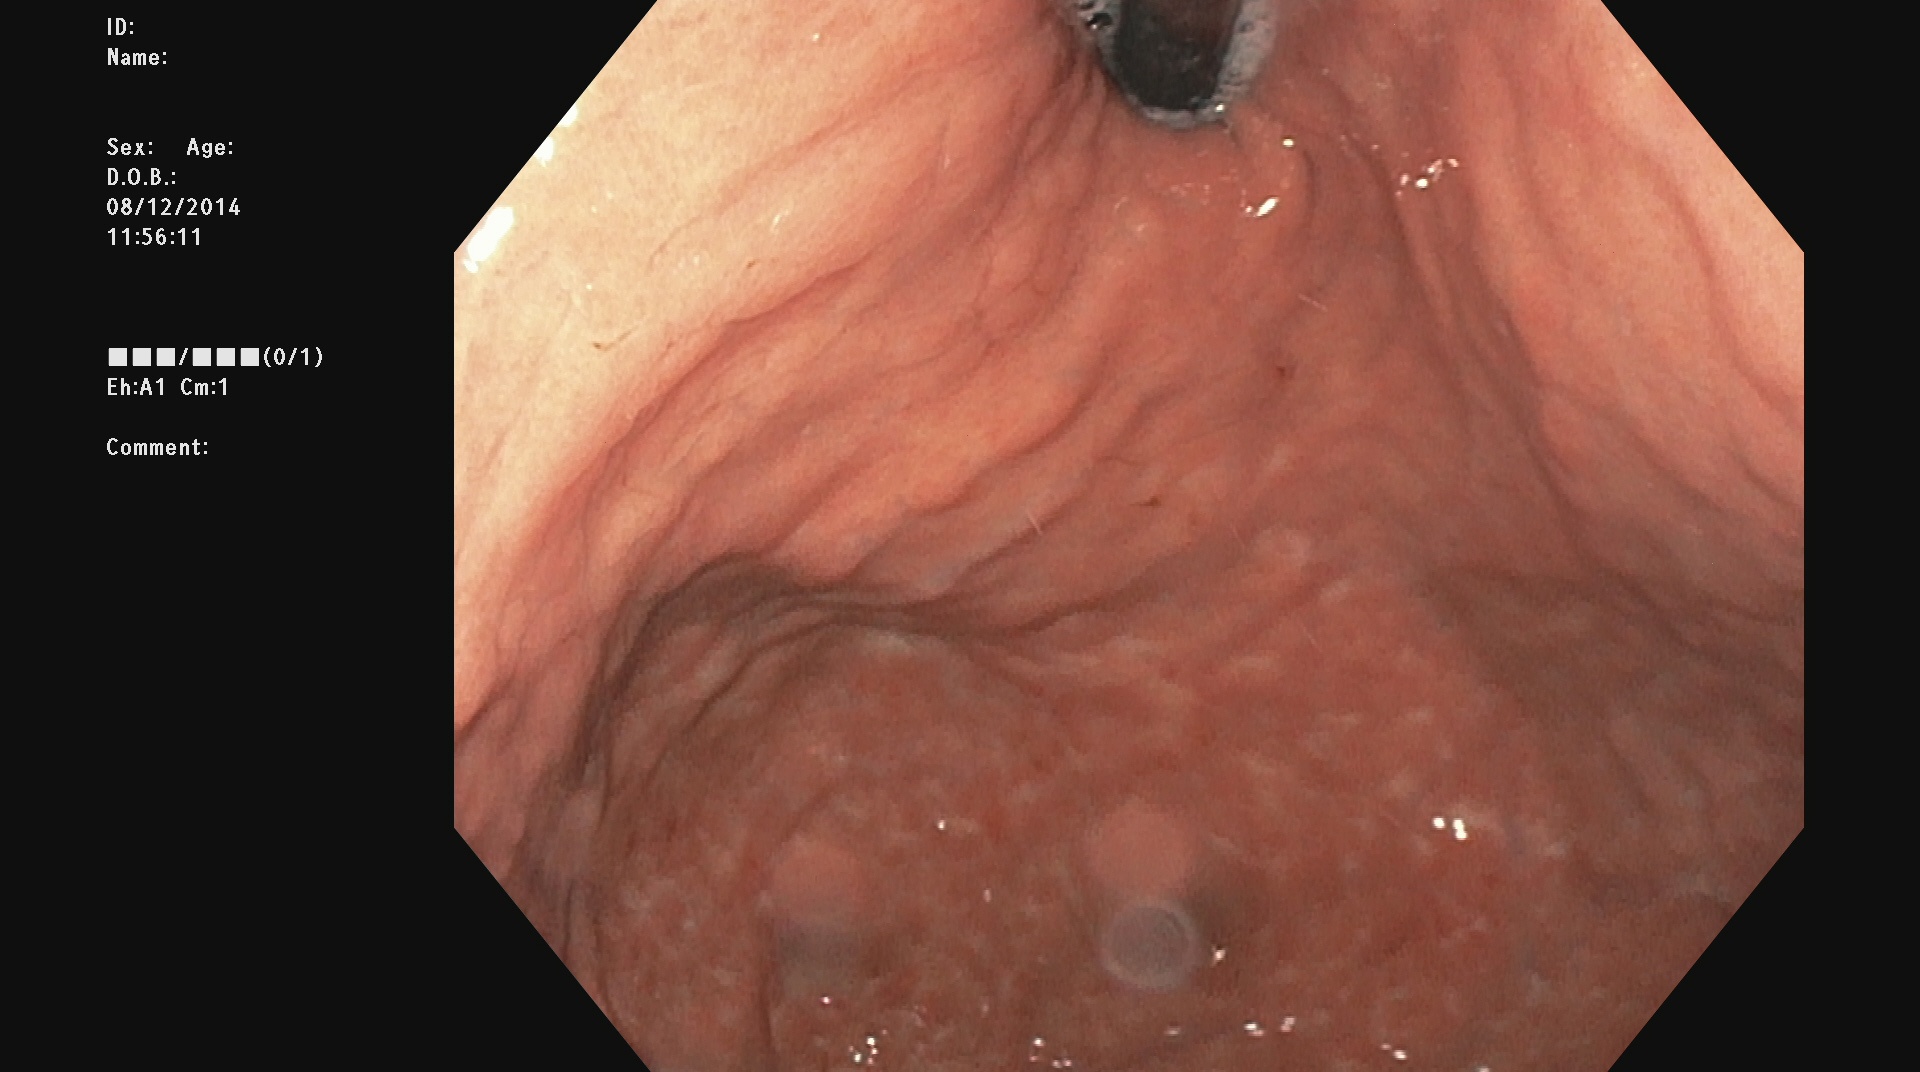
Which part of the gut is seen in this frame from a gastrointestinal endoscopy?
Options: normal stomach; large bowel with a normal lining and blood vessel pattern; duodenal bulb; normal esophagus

normal stomach